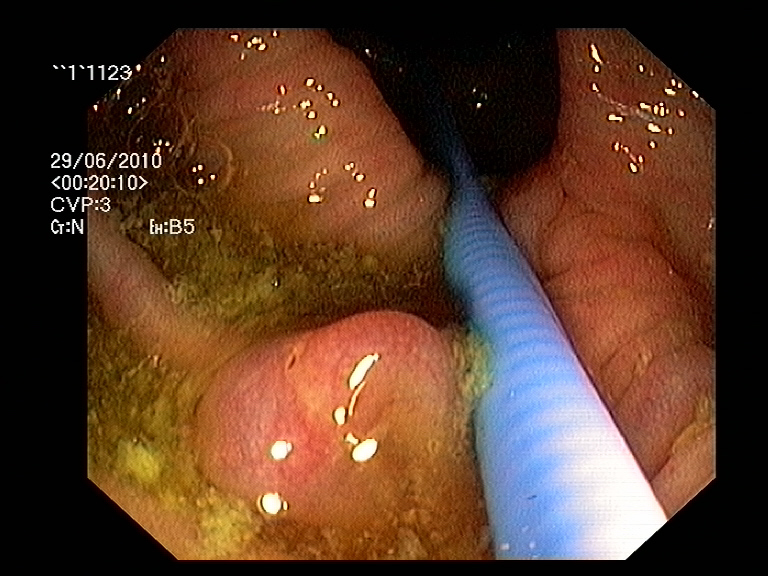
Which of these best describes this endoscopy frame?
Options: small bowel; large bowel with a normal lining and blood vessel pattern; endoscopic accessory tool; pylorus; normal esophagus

endoscopic accessory tool